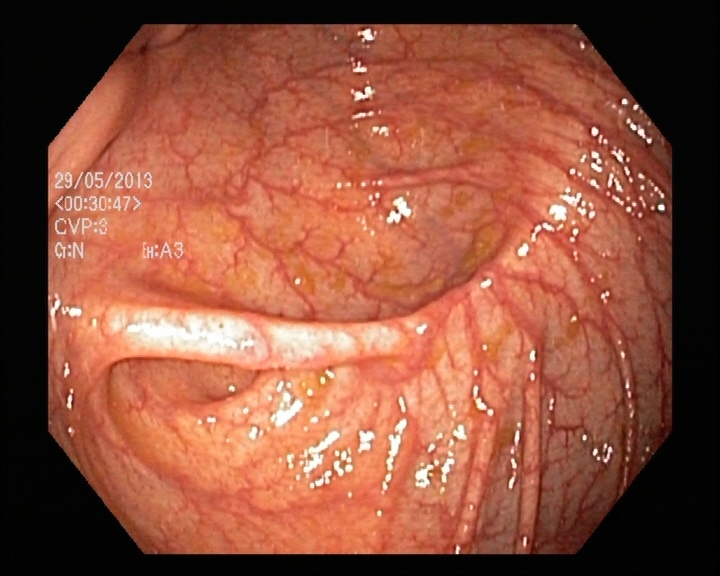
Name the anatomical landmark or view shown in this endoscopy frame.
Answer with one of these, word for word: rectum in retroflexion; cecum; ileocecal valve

cecum